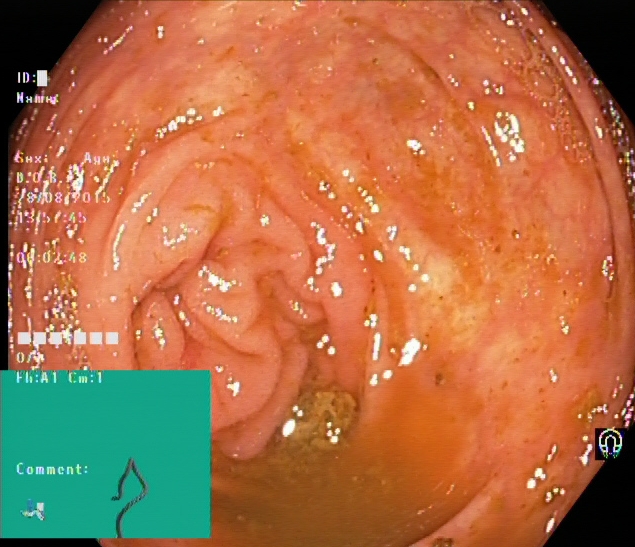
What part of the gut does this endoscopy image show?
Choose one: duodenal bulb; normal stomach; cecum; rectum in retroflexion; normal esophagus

cecum